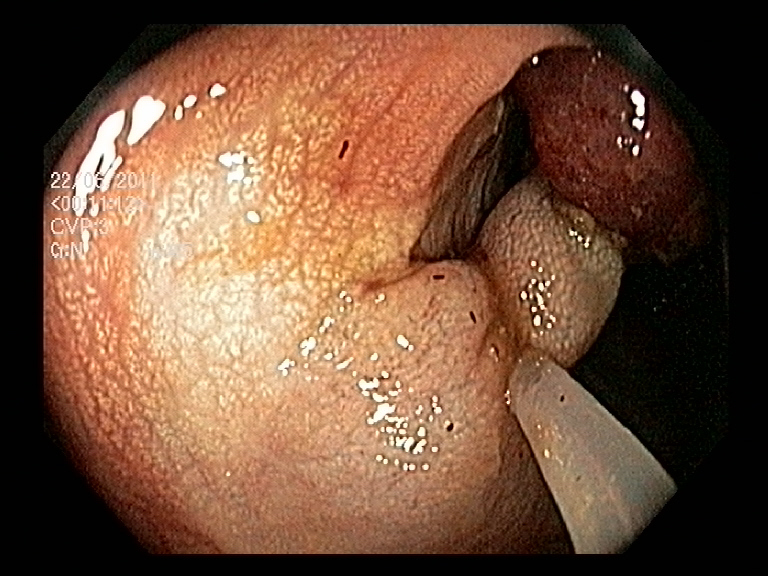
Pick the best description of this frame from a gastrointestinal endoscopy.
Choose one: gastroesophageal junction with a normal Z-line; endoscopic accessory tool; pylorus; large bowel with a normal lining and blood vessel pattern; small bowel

endoscopic accessory tool